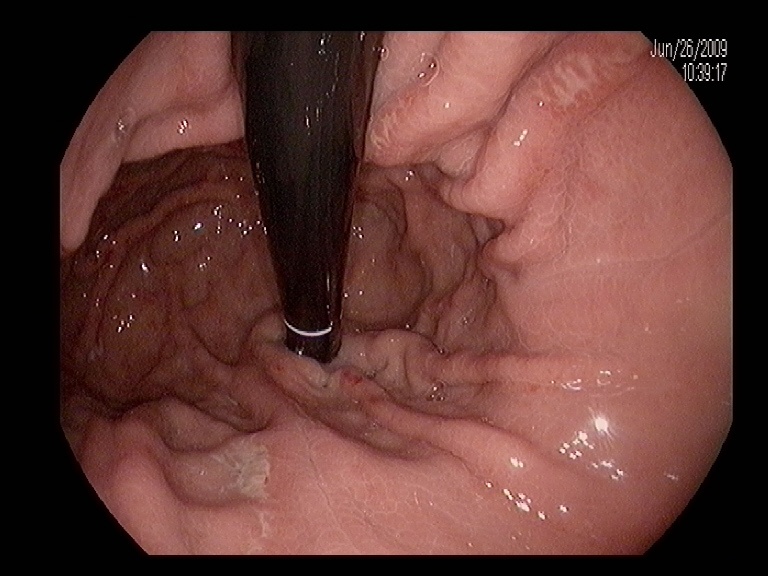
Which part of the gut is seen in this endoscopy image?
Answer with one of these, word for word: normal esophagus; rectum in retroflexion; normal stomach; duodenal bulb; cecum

normal stomach